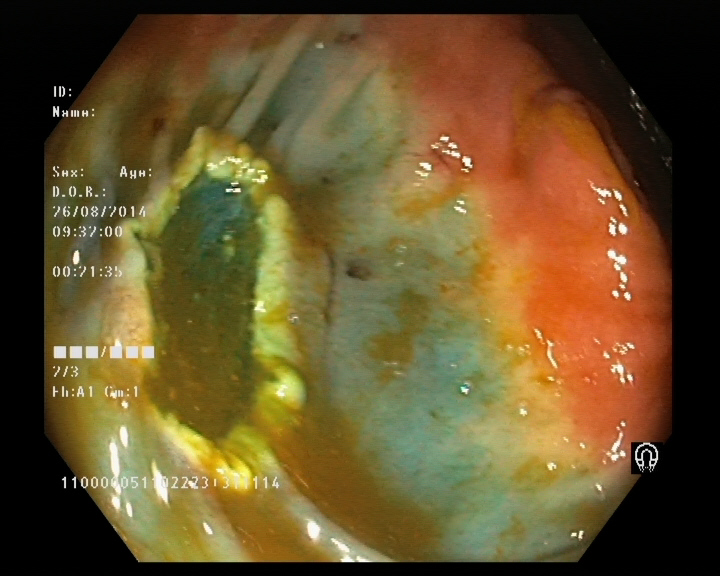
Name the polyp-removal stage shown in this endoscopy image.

dyed resection margin (post-polypectomy)